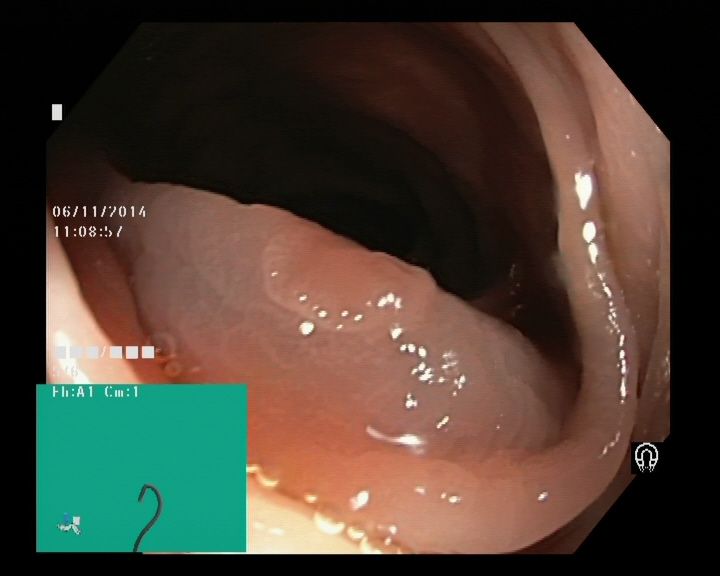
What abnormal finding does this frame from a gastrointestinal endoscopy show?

colon polyp